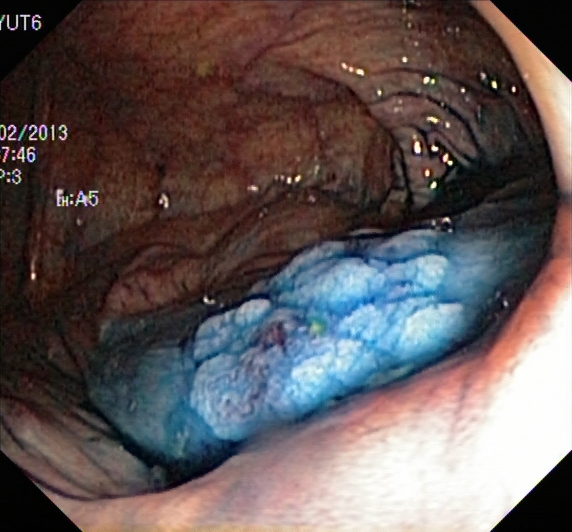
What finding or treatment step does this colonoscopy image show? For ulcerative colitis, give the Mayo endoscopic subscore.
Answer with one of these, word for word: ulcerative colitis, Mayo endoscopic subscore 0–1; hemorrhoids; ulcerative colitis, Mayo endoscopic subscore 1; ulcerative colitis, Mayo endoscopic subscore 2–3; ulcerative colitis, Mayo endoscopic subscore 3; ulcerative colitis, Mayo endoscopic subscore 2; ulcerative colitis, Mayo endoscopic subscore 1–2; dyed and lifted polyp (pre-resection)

dyed and lifted polyp (pre-resection)